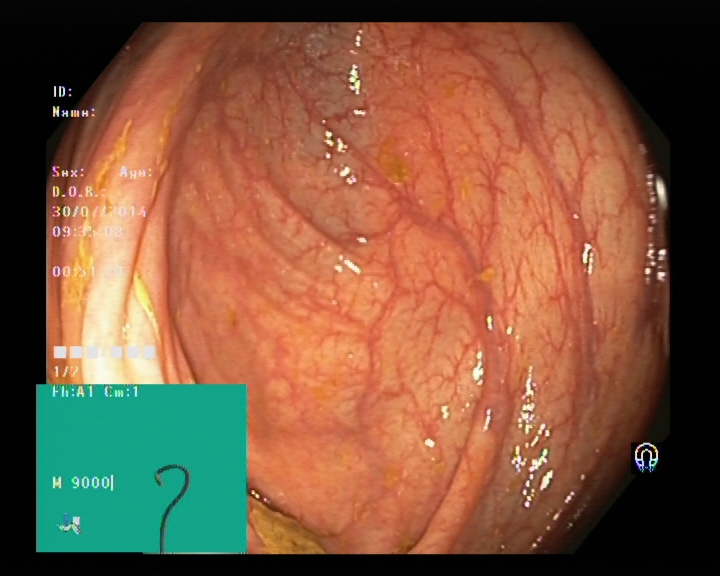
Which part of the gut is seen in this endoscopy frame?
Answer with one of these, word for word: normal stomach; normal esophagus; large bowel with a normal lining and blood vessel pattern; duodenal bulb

large bowel with a normal lining and blood vessel pattern